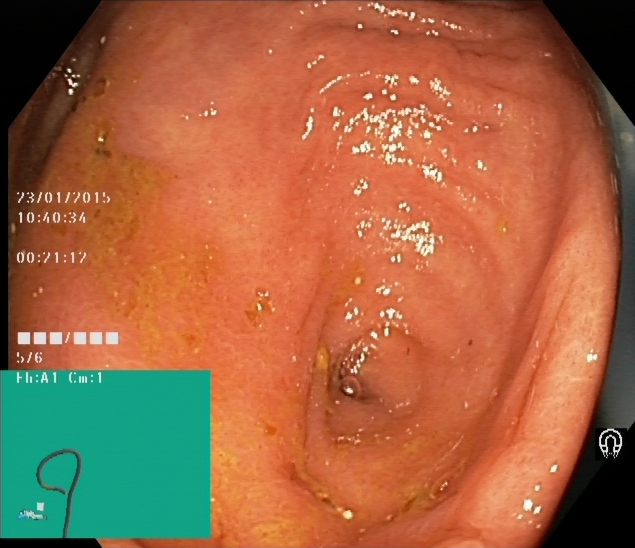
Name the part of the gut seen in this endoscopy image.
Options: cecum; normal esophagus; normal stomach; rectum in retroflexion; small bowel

cecum